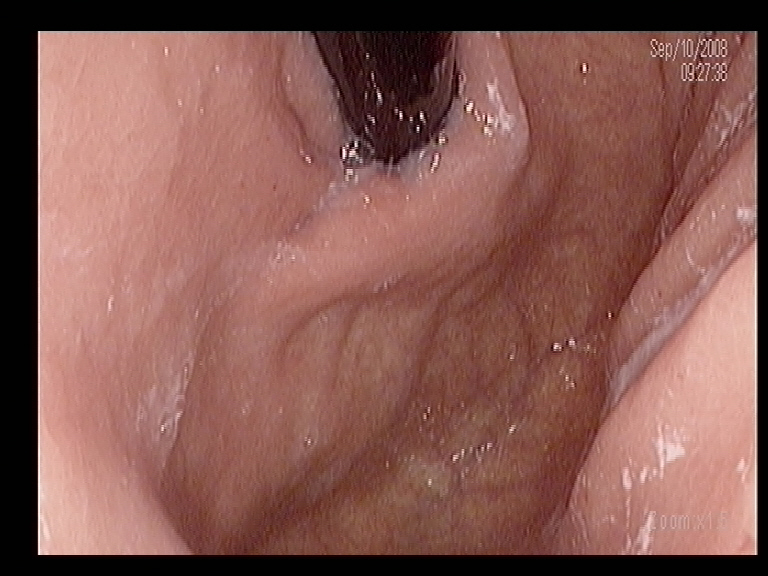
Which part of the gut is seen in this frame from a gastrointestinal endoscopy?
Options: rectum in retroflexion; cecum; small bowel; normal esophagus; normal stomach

normal stomach